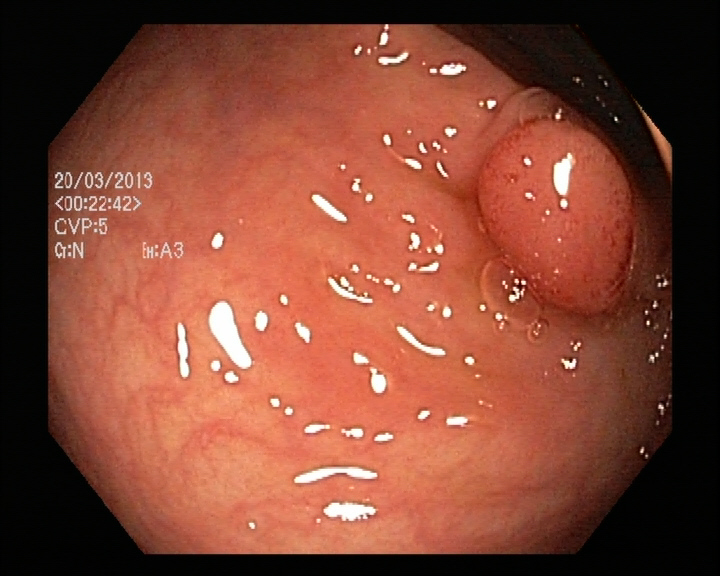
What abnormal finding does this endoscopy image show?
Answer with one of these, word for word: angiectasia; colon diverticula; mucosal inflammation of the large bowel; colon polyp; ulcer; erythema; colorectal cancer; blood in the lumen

colon polyp